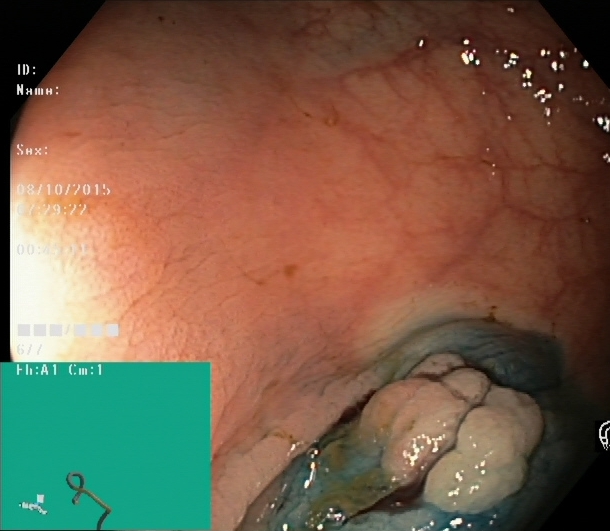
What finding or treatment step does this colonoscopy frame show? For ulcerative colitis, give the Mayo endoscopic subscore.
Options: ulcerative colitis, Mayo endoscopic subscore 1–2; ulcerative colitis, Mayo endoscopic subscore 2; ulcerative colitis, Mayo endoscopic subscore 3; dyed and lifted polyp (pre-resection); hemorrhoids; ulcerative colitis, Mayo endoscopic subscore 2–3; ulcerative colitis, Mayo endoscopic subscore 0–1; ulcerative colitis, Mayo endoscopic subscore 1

dyed and lifted polyp (pre-resection)